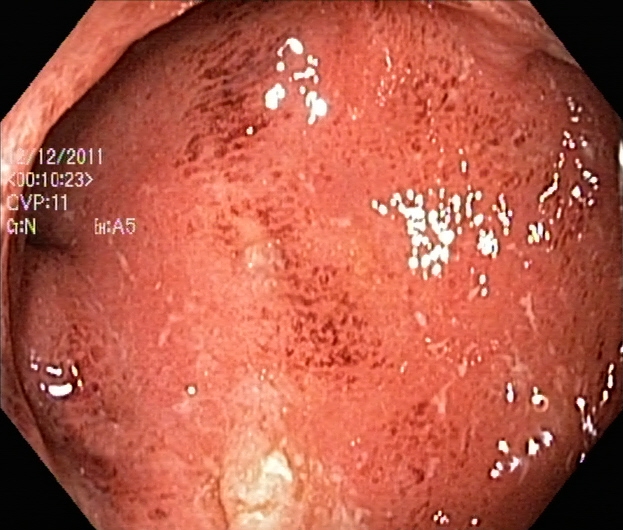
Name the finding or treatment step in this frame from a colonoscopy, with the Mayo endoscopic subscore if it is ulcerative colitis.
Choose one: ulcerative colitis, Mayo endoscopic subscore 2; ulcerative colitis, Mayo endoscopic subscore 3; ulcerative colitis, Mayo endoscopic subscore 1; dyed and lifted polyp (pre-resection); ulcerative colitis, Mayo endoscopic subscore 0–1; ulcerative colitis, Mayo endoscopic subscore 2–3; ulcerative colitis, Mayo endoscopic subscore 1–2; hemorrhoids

ulcerative colitis, Mayo endoscopic subscore 2